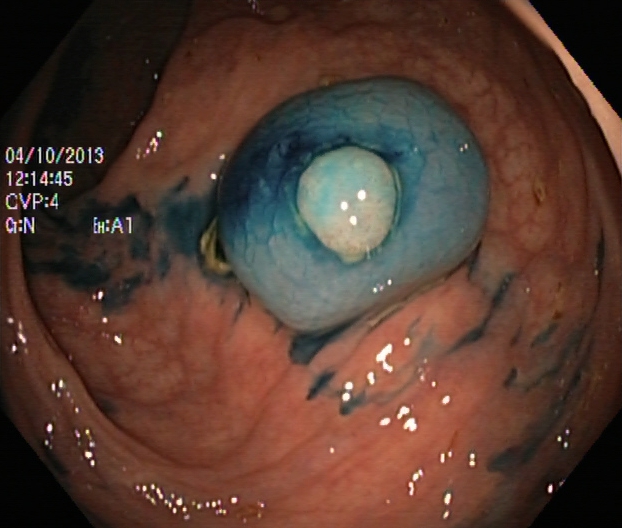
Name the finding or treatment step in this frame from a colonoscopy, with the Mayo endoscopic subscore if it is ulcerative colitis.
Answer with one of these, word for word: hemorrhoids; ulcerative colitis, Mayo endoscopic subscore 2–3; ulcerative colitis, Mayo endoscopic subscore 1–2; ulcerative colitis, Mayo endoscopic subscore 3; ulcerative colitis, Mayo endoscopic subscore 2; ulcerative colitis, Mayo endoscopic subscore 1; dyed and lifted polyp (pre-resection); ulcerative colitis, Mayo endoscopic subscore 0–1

dyed and lifted polyp (pre-resection)